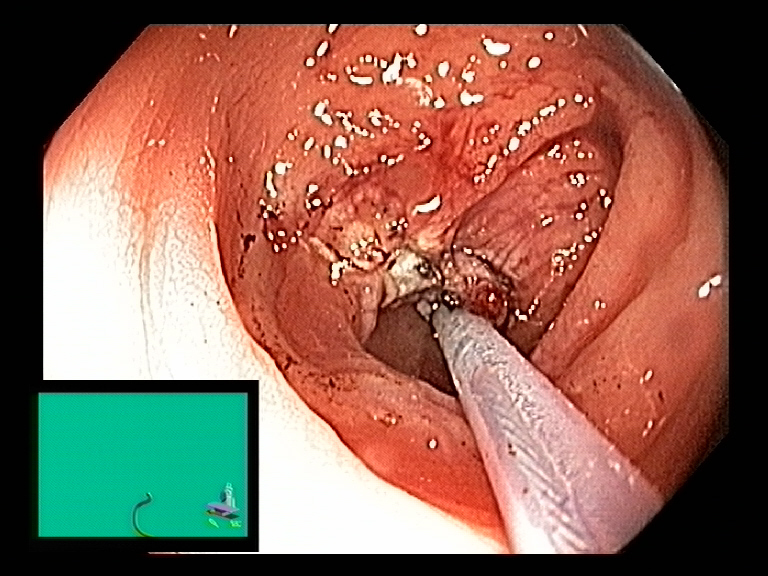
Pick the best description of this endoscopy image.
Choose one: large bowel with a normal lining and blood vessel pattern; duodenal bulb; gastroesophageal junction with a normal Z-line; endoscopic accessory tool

endoscopic accessory tool